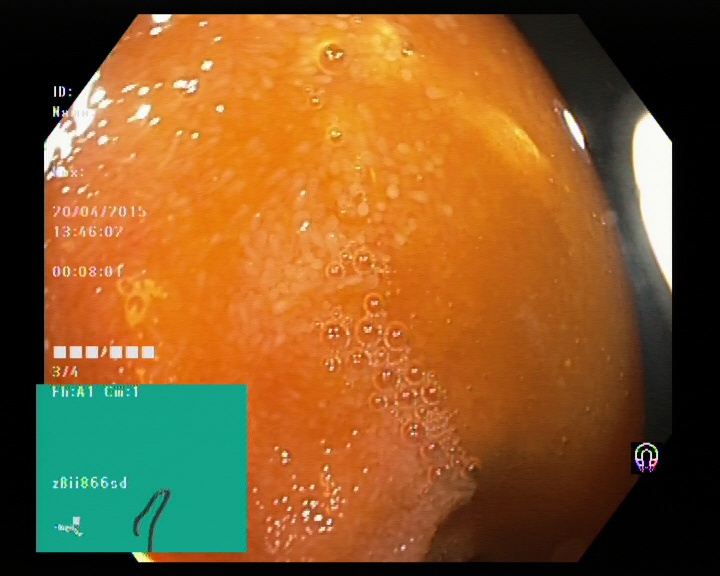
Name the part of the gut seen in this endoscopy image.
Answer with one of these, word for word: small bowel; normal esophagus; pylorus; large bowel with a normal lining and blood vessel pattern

large bowel with a normal lining and blood vessel pattern